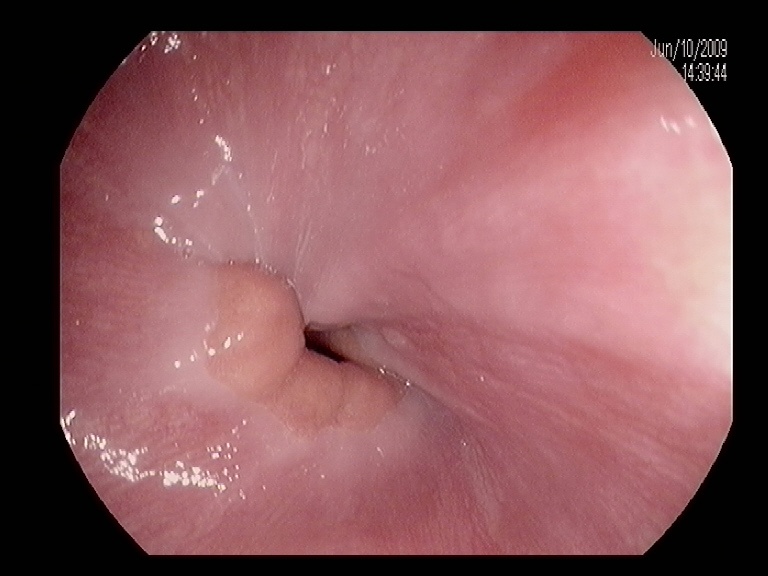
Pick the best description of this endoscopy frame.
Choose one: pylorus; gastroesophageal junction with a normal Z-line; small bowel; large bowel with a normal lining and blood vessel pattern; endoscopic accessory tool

gastroesophageal junction with a normal Z-line